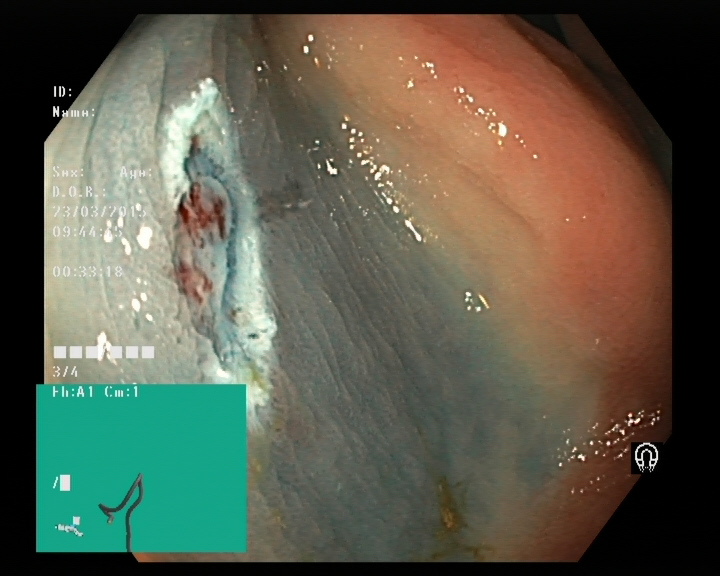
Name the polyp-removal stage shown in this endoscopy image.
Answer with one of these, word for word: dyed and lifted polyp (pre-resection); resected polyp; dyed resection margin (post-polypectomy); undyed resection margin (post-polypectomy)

dyed resection margin (post-polypectomy)